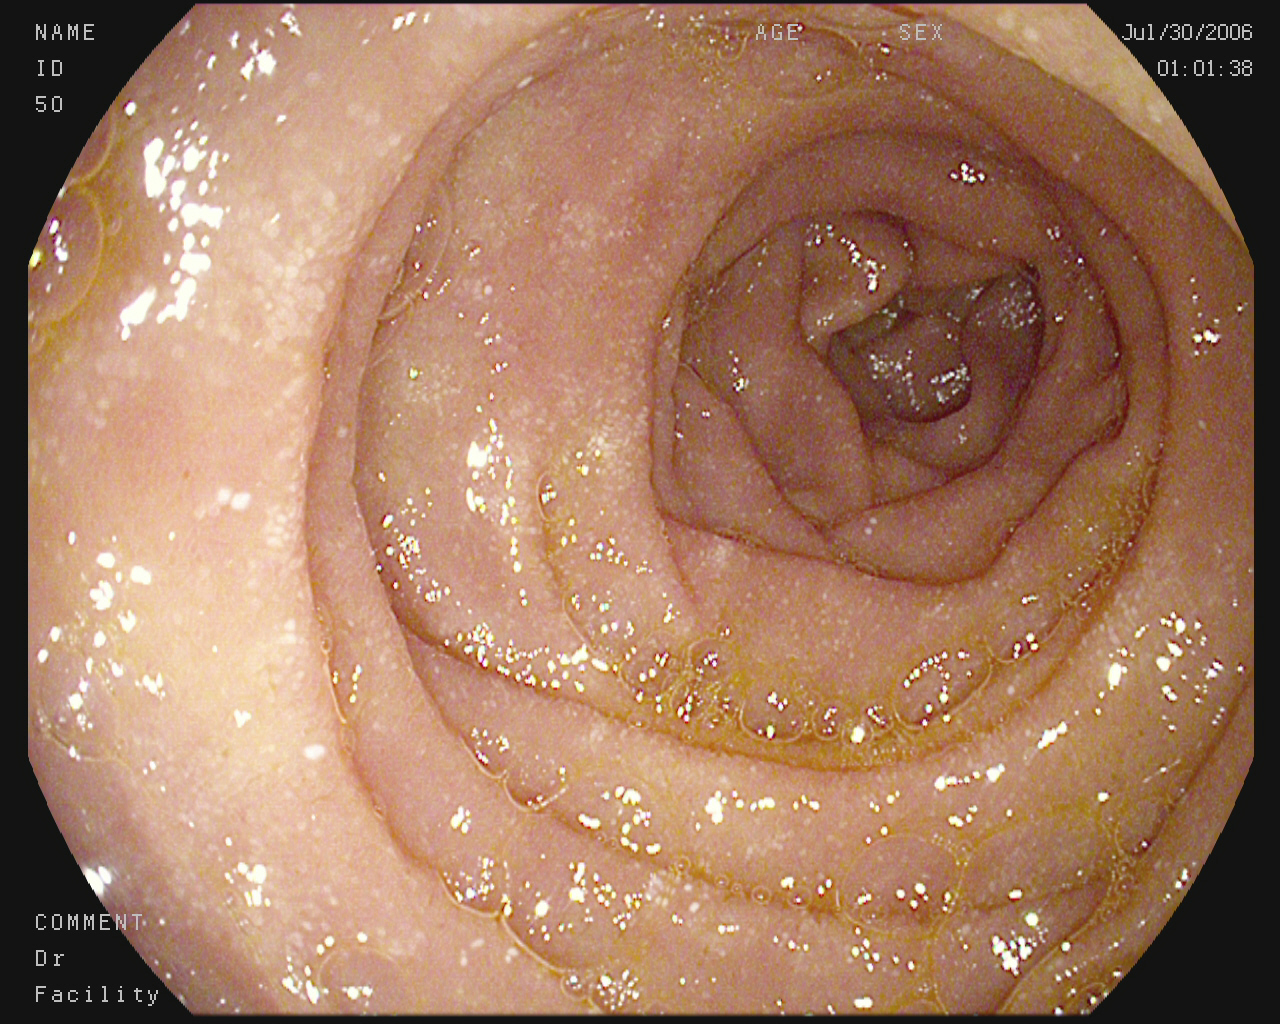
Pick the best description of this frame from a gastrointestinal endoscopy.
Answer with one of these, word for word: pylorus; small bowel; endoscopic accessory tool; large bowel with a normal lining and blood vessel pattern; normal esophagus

small bowel